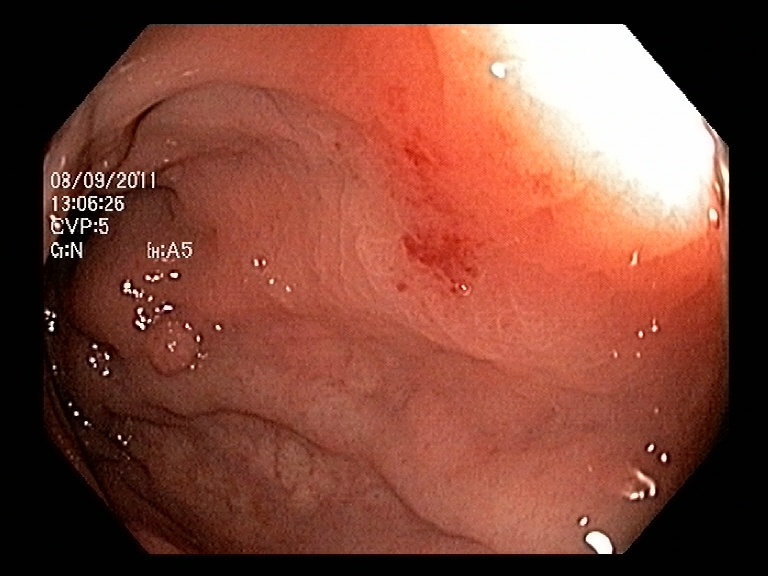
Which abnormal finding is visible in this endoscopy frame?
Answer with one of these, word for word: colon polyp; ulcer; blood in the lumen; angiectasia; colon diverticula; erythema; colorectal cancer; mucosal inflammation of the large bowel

colon polyp